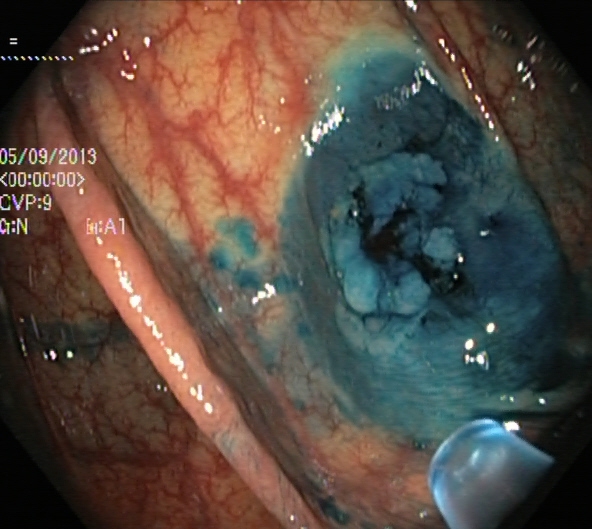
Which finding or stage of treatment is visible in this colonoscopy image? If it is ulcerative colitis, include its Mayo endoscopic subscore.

dyed and lifted polyp (pre-resection)